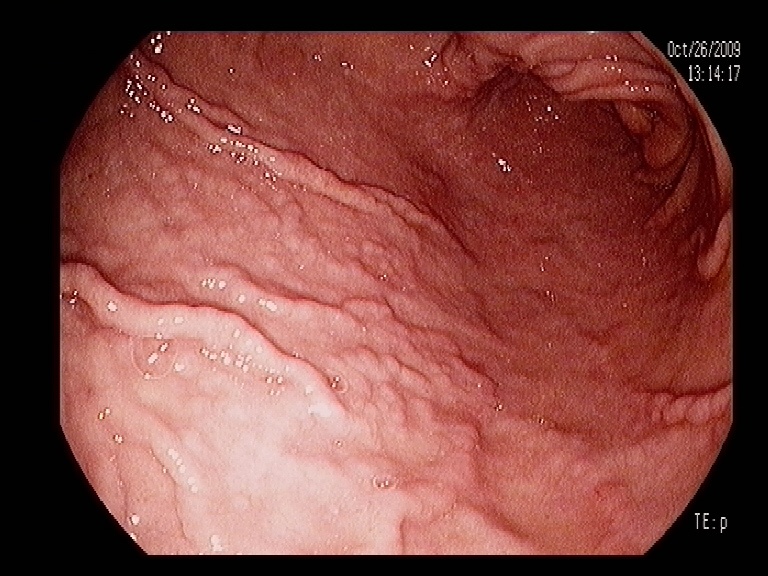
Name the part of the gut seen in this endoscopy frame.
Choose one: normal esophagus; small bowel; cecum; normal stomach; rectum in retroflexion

normal stomach